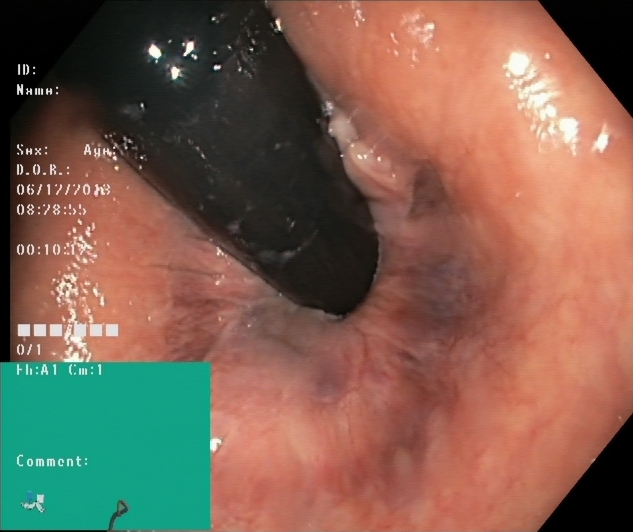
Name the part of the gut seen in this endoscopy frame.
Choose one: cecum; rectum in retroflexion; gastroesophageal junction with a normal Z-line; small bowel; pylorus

rectum in retroflexion